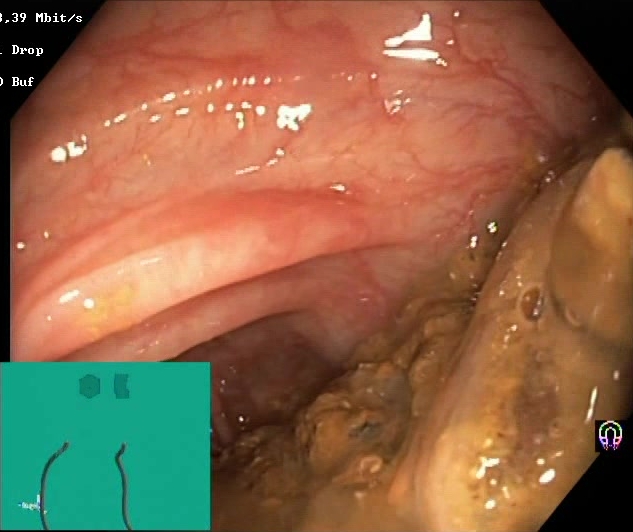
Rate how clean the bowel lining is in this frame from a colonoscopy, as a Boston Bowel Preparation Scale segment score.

Boston Bowel Preparation Scale score 0–1 (inadequate preparation)